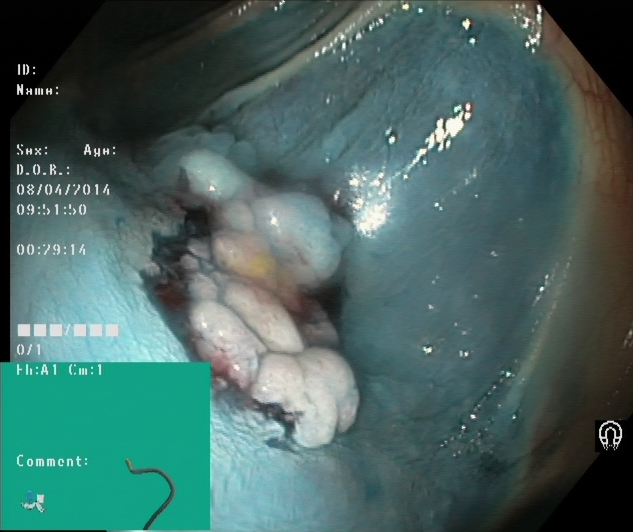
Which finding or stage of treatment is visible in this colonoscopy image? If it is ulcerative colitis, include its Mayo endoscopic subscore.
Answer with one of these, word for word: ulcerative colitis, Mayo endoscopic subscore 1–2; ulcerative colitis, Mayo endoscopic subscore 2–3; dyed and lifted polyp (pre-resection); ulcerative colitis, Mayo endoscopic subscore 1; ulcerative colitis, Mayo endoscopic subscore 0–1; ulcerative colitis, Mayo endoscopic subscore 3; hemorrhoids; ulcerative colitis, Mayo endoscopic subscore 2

dyed and lifted polyp (pre-resection)